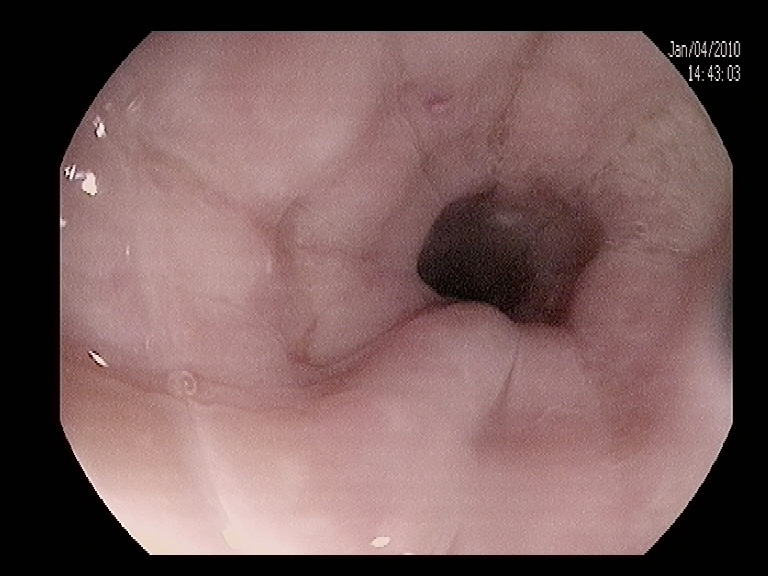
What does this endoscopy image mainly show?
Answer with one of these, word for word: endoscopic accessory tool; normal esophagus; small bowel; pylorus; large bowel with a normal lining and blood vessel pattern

normal esophagus